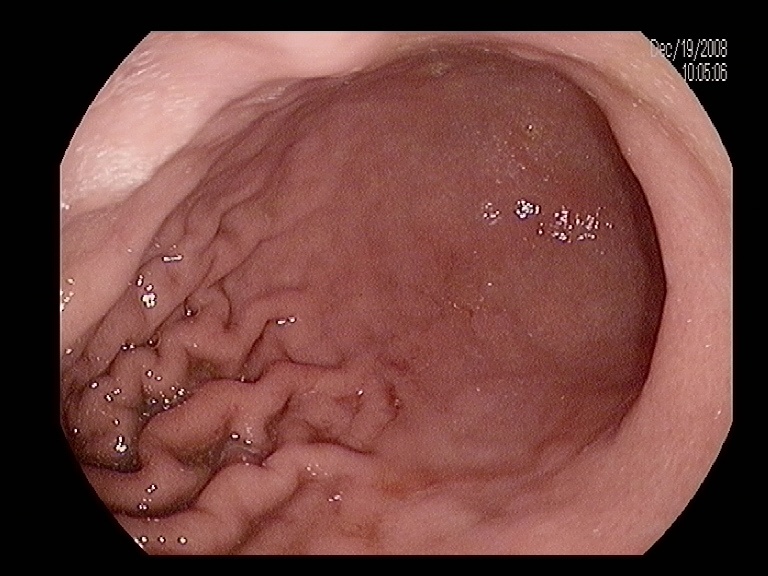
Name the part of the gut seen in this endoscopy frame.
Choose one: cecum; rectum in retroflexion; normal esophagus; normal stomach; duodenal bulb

normal stomach